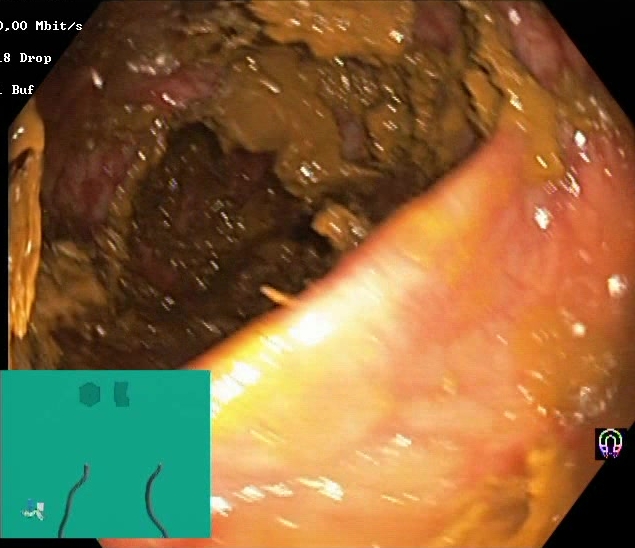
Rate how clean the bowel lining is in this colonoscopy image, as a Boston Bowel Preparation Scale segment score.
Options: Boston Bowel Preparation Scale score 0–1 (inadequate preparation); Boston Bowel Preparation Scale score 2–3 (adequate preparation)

Boston Bowel Preparation Scale score 0–1 (inadequate preparation)